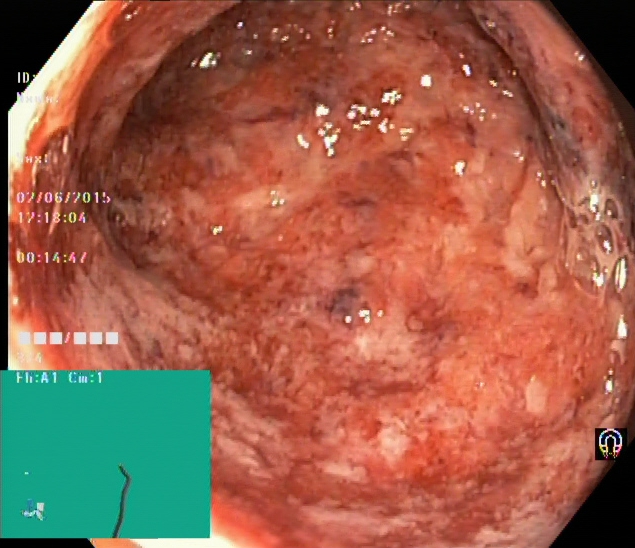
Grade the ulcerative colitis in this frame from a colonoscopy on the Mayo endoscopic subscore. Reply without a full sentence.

ulcerative colitis, Mayo endoscopic subscore 3